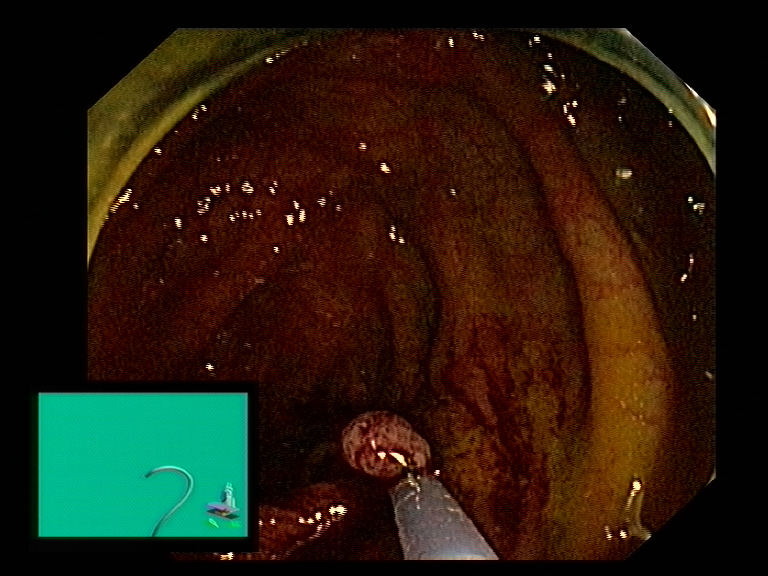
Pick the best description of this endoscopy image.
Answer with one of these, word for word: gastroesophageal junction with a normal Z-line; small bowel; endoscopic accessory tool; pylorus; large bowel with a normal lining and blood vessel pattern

endoscopic accessory tool